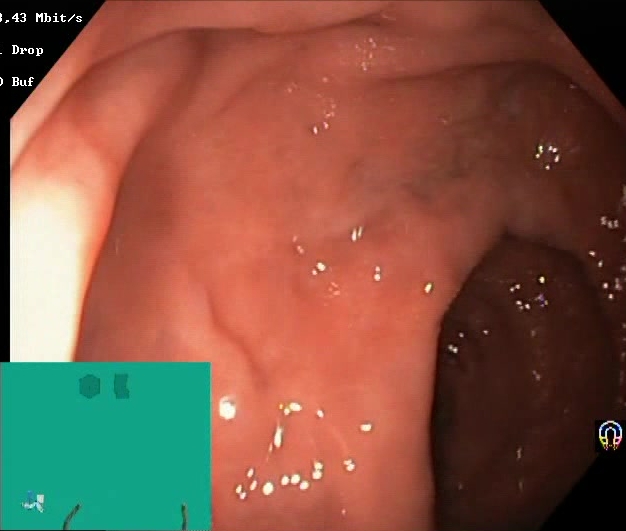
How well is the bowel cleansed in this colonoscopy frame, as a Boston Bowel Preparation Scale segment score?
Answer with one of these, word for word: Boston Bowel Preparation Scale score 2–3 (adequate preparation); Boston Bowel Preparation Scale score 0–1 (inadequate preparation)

Boston Bowel Preparation Scale score 2–3 (adequate preparation)